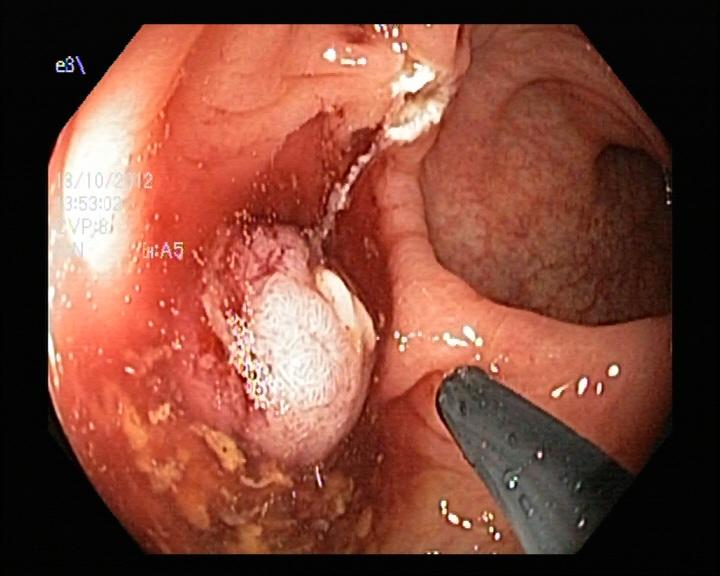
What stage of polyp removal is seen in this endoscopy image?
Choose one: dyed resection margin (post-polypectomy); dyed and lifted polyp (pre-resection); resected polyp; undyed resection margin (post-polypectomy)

resected polyp